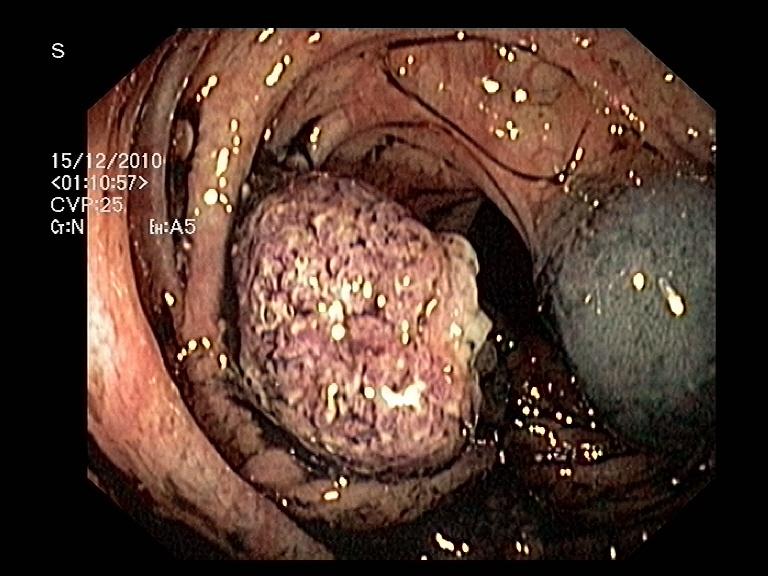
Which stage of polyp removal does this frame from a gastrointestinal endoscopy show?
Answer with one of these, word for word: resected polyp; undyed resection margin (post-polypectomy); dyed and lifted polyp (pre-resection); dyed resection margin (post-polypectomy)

resected polyp